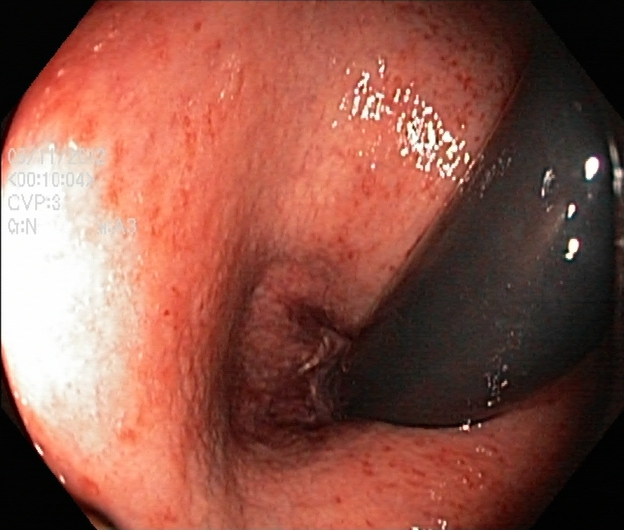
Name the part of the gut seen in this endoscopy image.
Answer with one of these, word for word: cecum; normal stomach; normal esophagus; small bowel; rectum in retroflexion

rectum in retroflexion